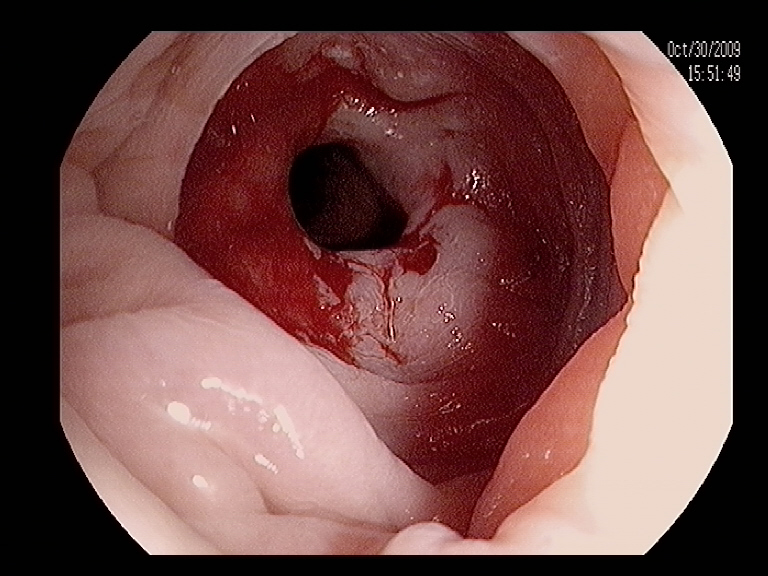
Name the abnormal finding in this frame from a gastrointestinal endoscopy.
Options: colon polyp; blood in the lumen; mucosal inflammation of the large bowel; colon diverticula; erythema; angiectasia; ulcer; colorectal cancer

blood in the lumen